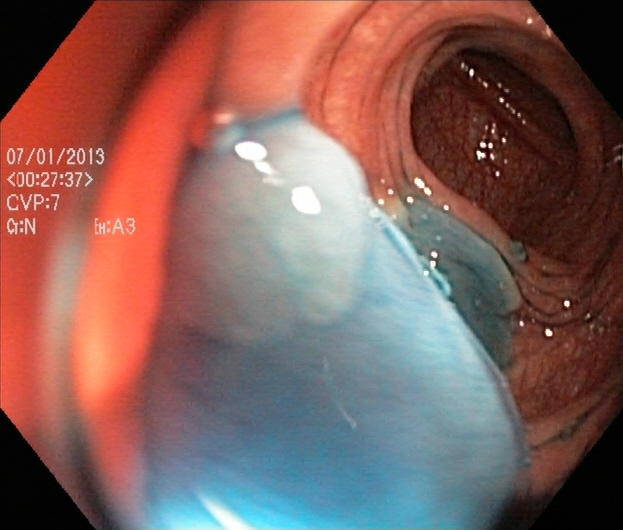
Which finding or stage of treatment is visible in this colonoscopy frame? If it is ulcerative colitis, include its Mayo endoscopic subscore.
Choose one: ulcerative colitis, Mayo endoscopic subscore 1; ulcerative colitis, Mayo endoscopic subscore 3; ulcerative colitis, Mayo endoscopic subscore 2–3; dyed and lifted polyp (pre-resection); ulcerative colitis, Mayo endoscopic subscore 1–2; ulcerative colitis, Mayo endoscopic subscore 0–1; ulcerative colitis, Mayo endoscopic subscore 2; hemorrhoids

dyed and lifted polyp (pre-resection)